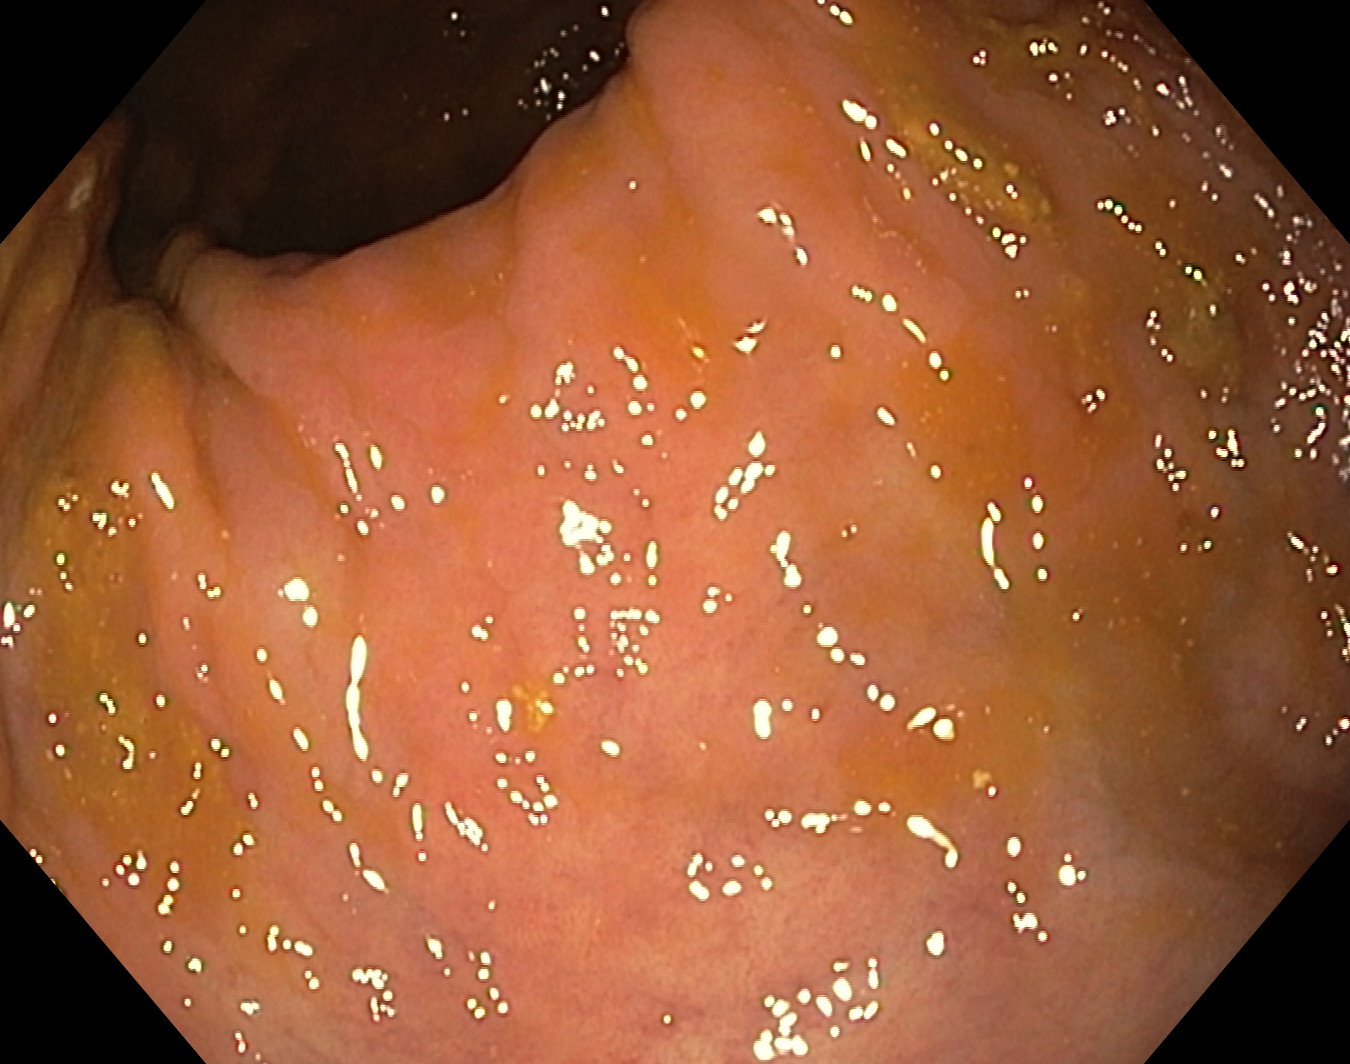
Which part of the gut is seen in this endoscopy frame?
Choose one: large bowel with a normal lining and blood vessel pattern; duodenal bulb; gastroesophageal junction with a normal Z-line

large bowel with a normal lining and blood vessel pattern